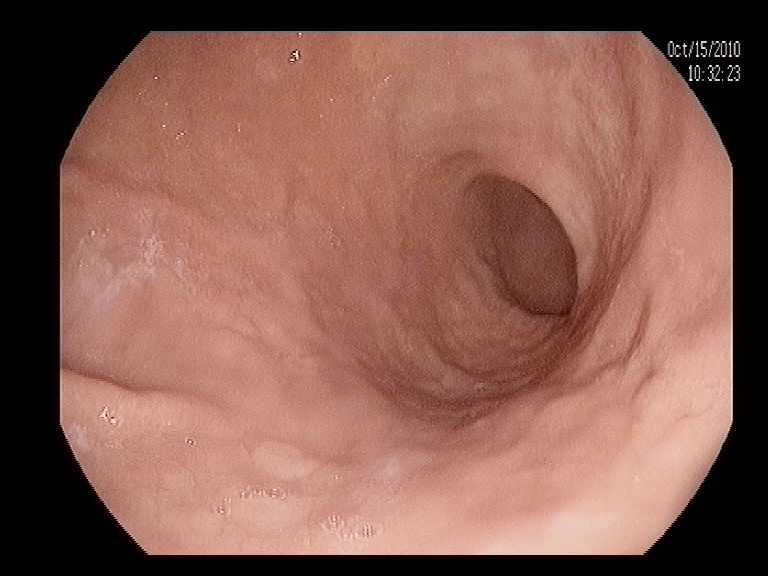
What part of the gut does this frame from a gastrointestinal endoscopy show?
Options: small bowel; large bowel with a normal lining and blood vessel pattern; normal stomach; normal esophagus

normal stomach